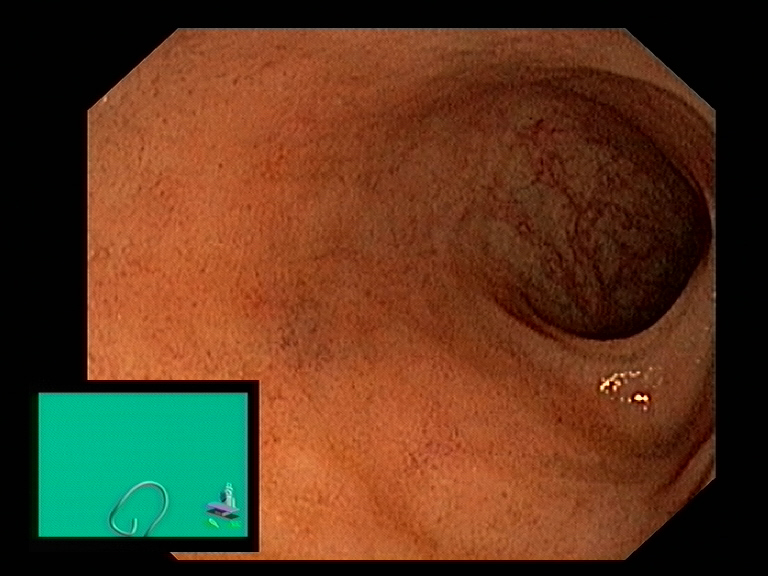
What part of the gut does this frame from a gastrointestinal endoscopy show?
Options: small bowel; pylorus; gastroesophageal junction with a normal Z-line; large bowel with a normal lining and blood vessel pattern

large bowel with a normal lining and blood vessel pattern